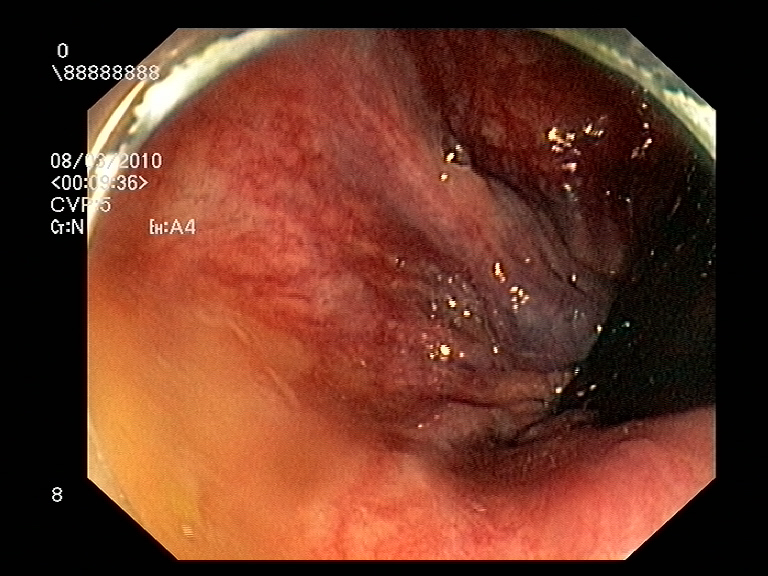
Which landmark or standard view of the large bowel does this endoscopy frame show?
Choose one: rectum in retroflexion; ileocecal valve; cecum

rectum in retroflexion